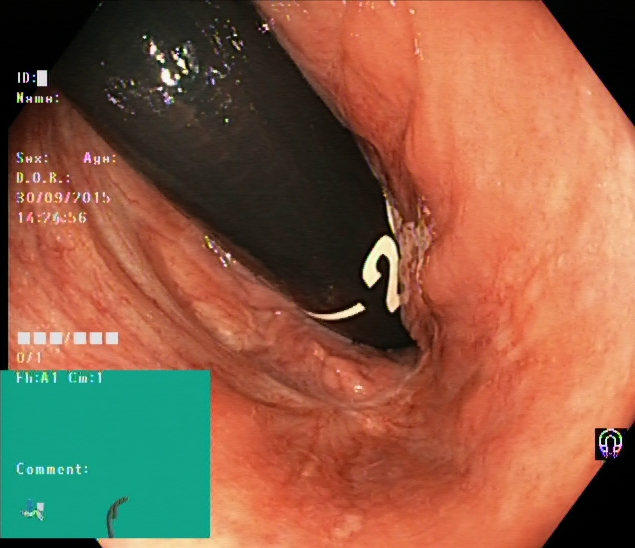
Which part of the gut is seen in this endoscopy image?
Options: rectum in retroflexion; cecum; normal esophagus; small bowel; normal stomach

rectum in retroflexion